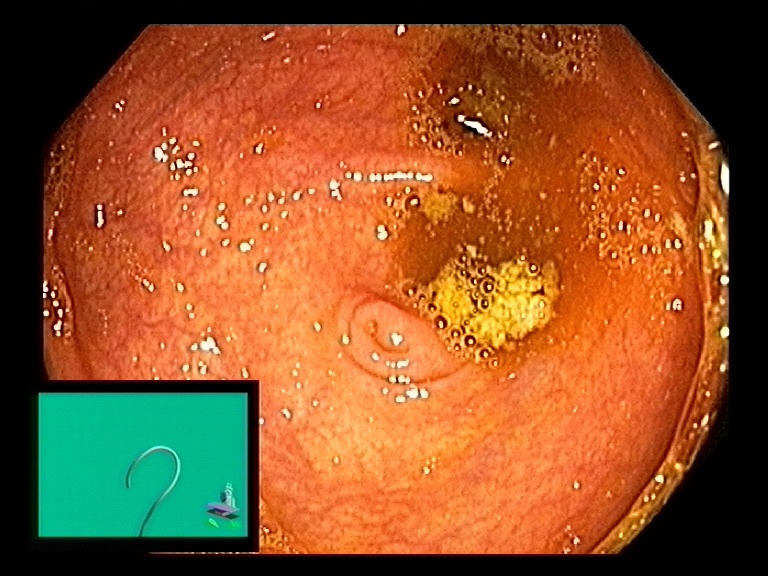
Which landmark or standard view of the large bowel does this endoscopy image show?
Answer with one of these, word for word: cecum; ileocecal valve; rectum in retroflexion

cecum